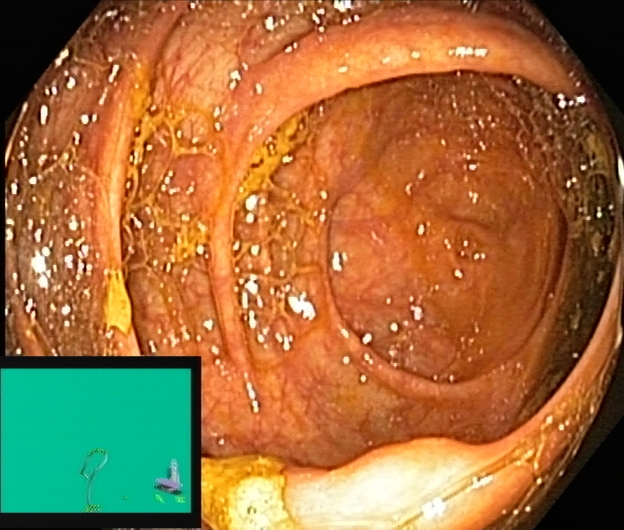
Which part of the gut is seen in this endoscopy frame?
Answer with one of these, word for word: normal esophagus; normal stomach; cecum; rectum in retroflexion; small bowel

cecum